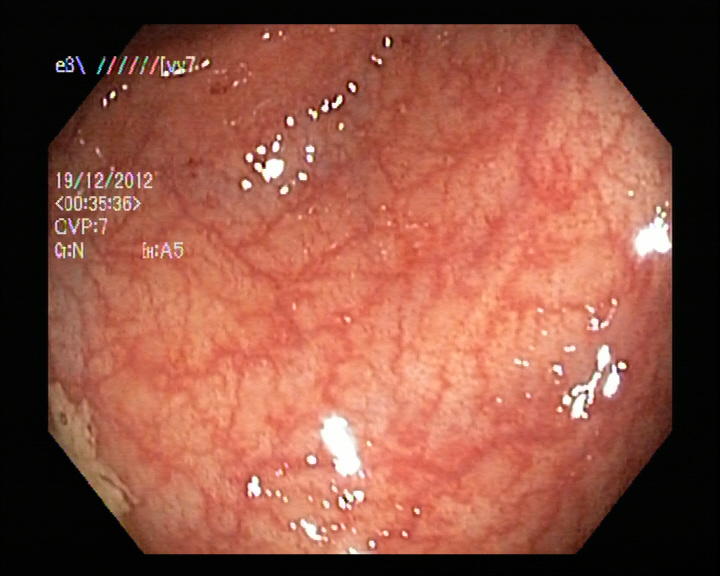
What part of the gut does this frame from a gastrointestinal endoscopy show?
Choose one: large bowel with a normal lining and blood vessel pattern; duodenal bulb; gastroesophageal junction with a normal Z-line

large bowel with a normal lining and blood vessel pattern